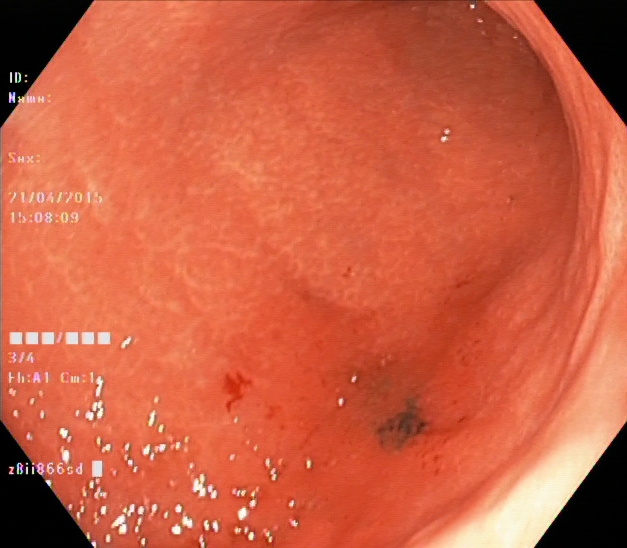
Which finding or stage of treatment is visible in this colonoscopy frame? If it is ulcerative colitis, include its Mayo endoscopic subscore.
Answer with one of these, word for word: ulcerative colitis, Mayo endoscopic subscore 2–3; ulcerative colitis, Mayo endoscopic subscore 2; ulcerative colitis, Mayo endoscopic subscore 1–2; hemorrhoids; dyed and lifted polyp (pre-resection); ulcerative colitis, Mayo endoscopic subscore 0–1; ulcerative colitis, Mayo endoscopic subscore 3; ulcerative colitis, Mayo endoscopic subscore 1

ulcerative colitis, Mayo endoscopic subscore 1